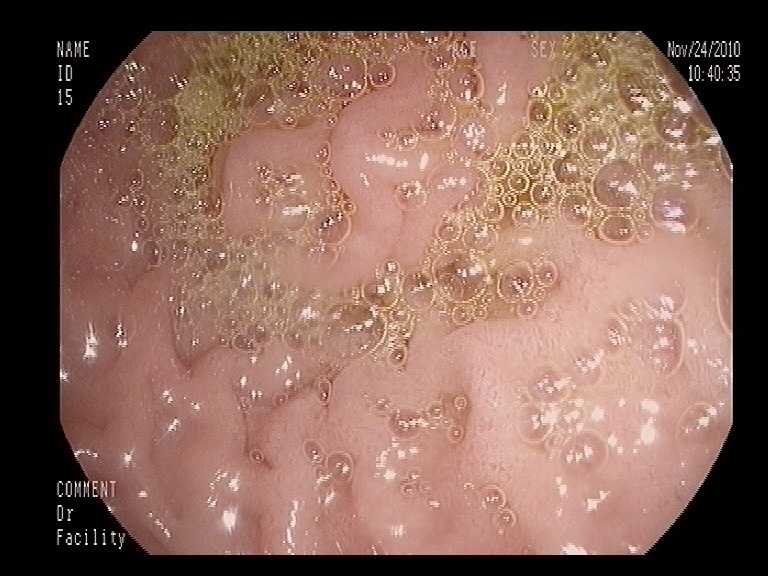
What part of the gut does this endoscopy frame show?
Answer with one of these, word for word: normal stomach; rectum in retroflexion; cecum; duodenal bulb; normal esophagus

normal stomach